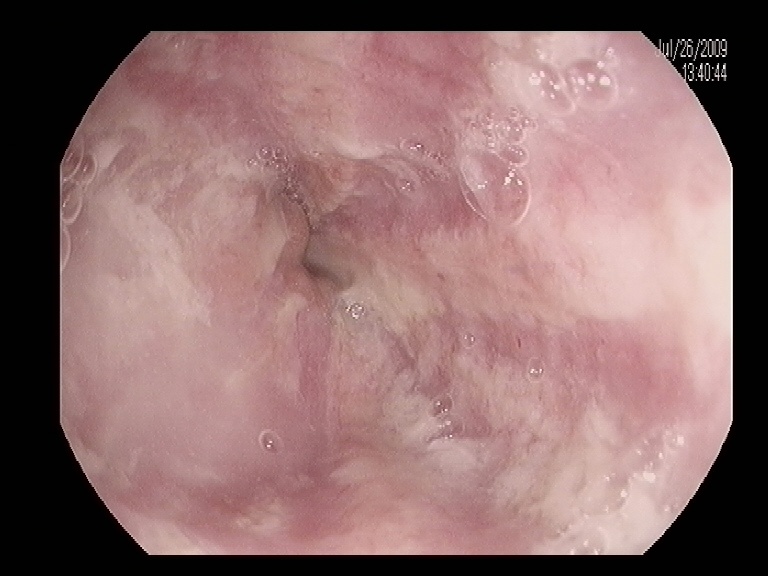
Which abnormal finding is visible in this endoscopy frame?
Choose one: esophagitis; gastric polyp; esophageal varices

esophagitis